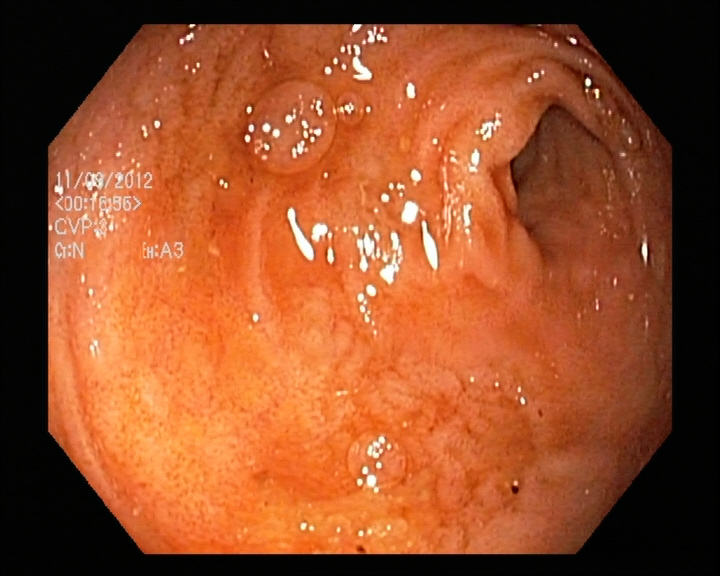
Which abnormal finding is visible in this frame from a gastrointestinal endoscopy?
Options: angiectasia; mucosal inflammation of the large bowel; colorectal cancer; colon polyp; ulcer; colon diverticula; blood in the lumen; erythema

colon polyp